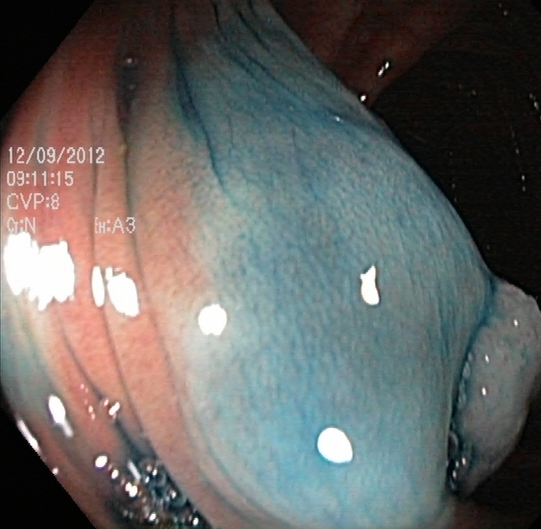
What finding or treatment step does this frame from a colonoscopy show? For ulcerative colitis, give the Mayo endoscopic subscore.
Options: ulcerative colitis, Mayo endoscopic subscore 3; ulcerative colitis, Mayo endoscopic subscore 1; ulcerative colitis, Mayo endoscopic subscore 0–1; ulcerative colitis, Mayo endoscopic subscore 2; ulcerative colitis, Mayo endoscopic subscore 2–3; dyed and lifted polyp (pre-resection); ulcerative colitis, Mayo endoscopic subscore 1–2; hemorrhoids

dyed and lifted polyp (pre-resection)